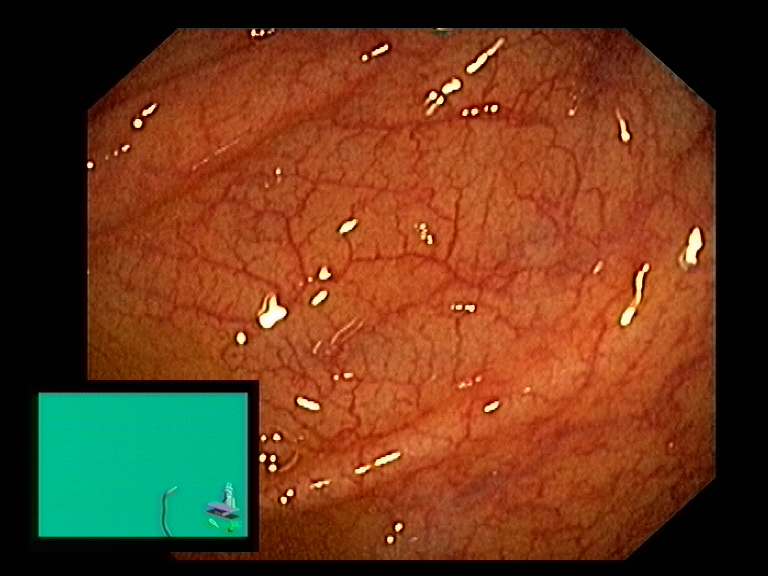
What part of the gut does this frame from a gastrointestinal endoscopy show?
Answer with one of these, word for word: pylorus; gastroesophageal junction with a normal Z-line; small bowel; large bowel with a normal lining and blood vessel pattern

large bowel with a normal lining and blood vessel pattern